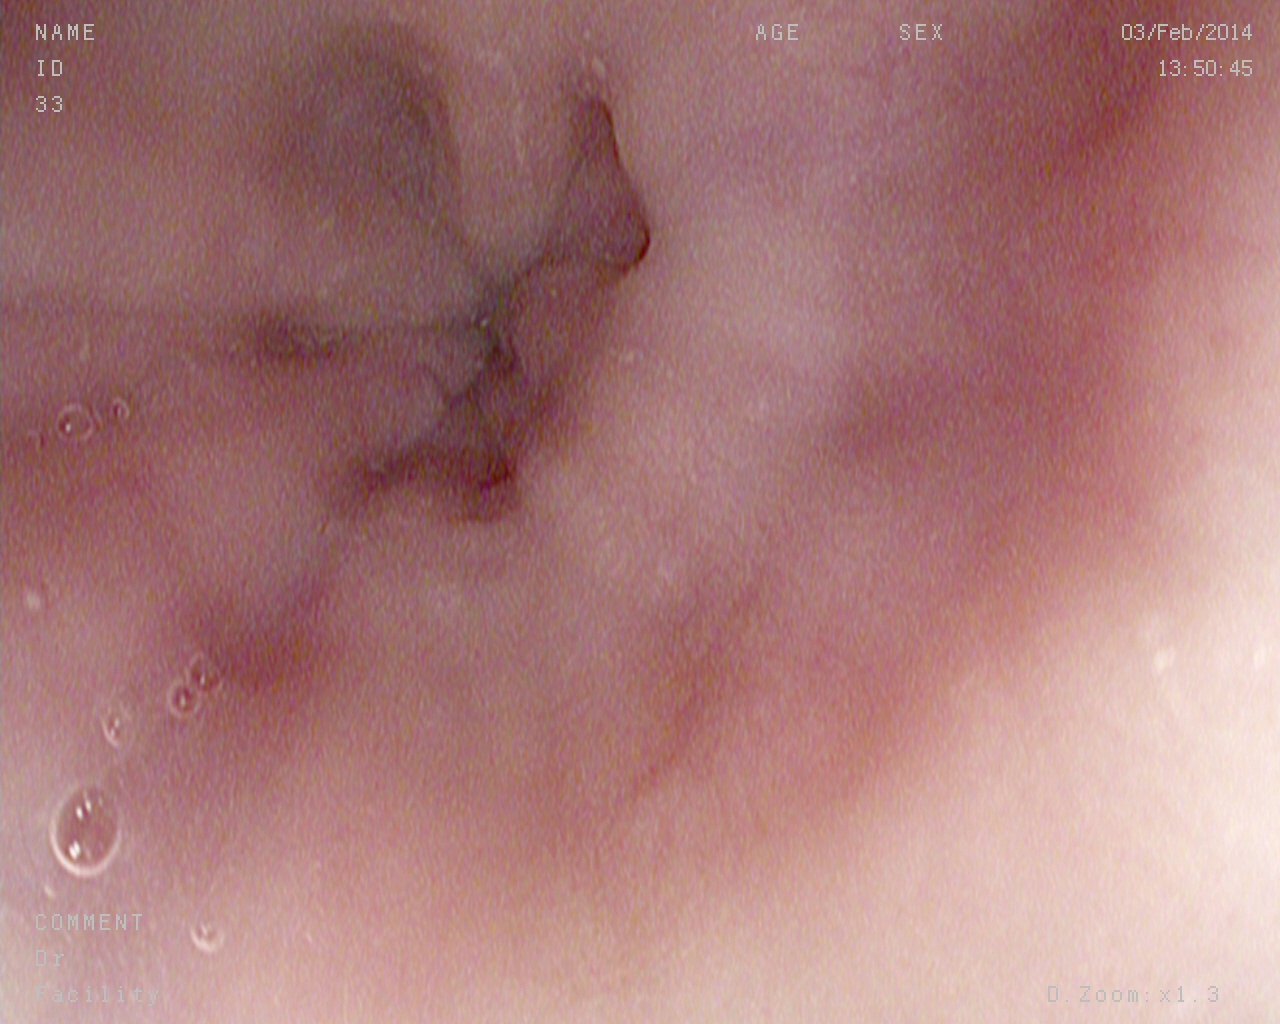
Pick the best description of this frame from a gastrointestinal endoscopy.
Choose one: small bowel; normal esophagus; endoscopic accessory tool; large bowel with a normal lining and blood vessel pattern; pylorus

normal esophagus